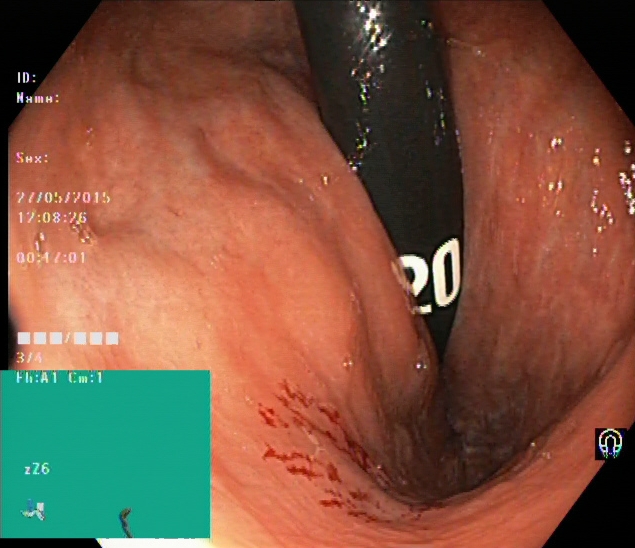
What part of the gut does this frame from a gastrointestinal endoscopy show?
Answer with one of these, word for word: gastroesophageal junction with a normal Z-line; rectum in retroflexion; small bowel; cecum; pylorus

rectum in retroflexion